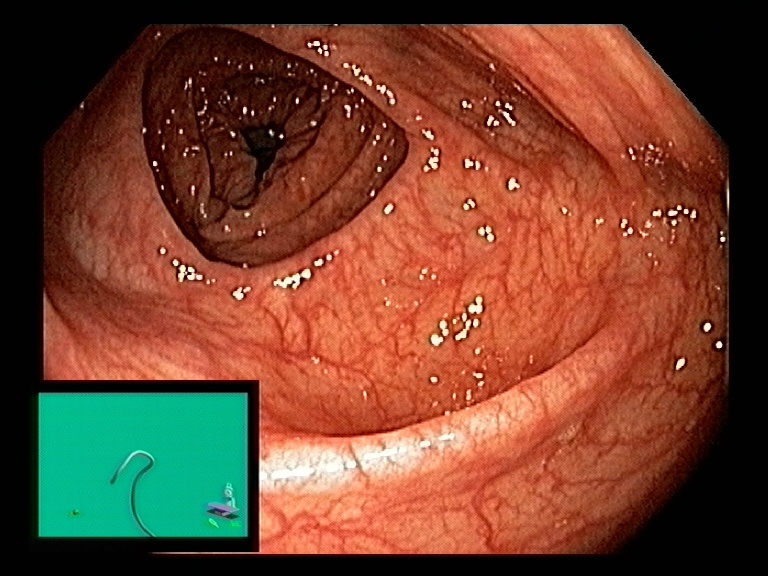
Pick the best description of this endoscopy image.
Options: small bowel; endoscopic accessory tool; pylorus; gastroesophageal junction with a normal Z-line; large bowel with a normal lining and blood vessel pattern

large bowel with a normal lining and blood vessel pattern